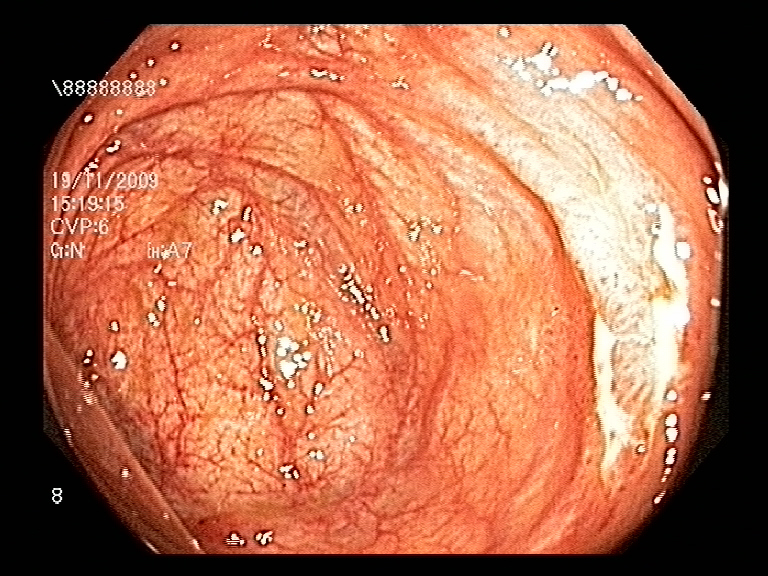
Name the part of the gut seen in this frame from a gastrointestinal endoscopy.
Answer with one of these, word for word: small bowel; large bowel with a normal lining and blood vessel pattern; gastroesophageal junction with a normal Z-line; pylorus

large bowel with a normal lining and blood vessel pattern